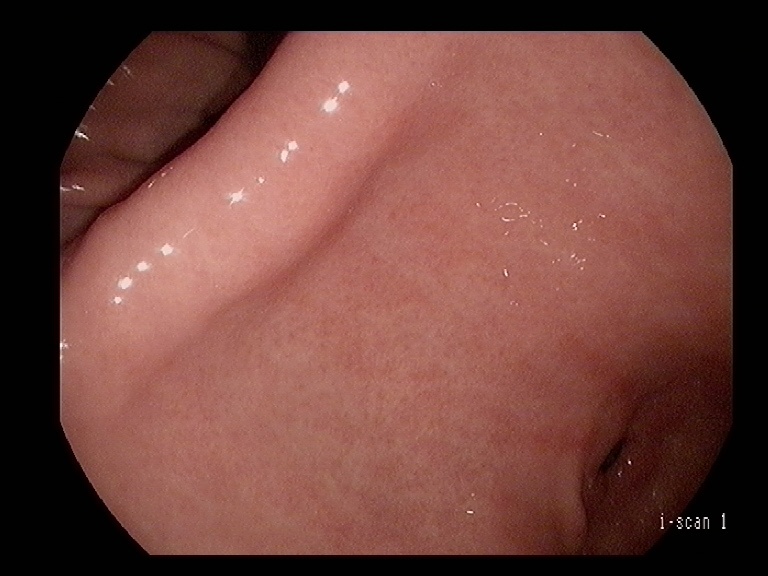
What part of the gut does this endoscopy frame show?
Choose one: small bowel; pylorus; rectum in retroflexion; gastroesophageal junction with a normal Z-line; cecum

pylorus